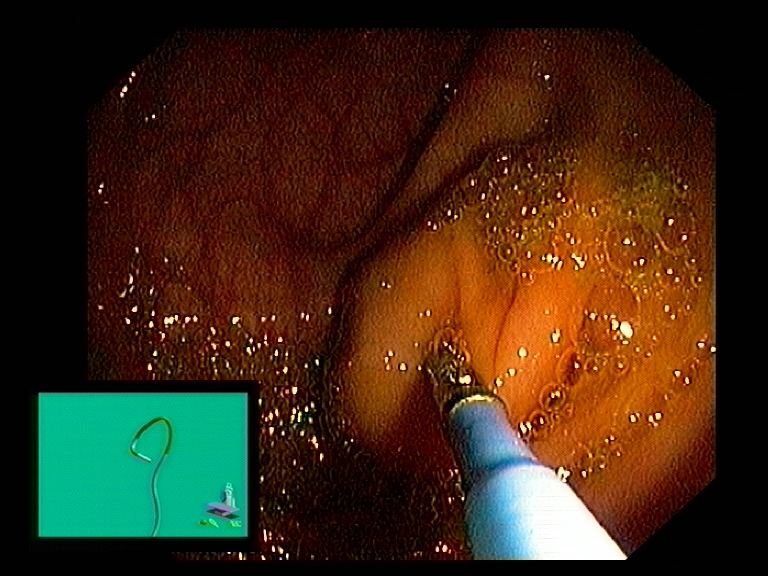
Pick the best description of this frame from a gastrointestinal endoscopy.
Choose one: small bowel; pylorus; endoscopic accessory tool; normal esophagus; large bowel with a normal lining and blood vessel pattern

endoscopic accessory tool